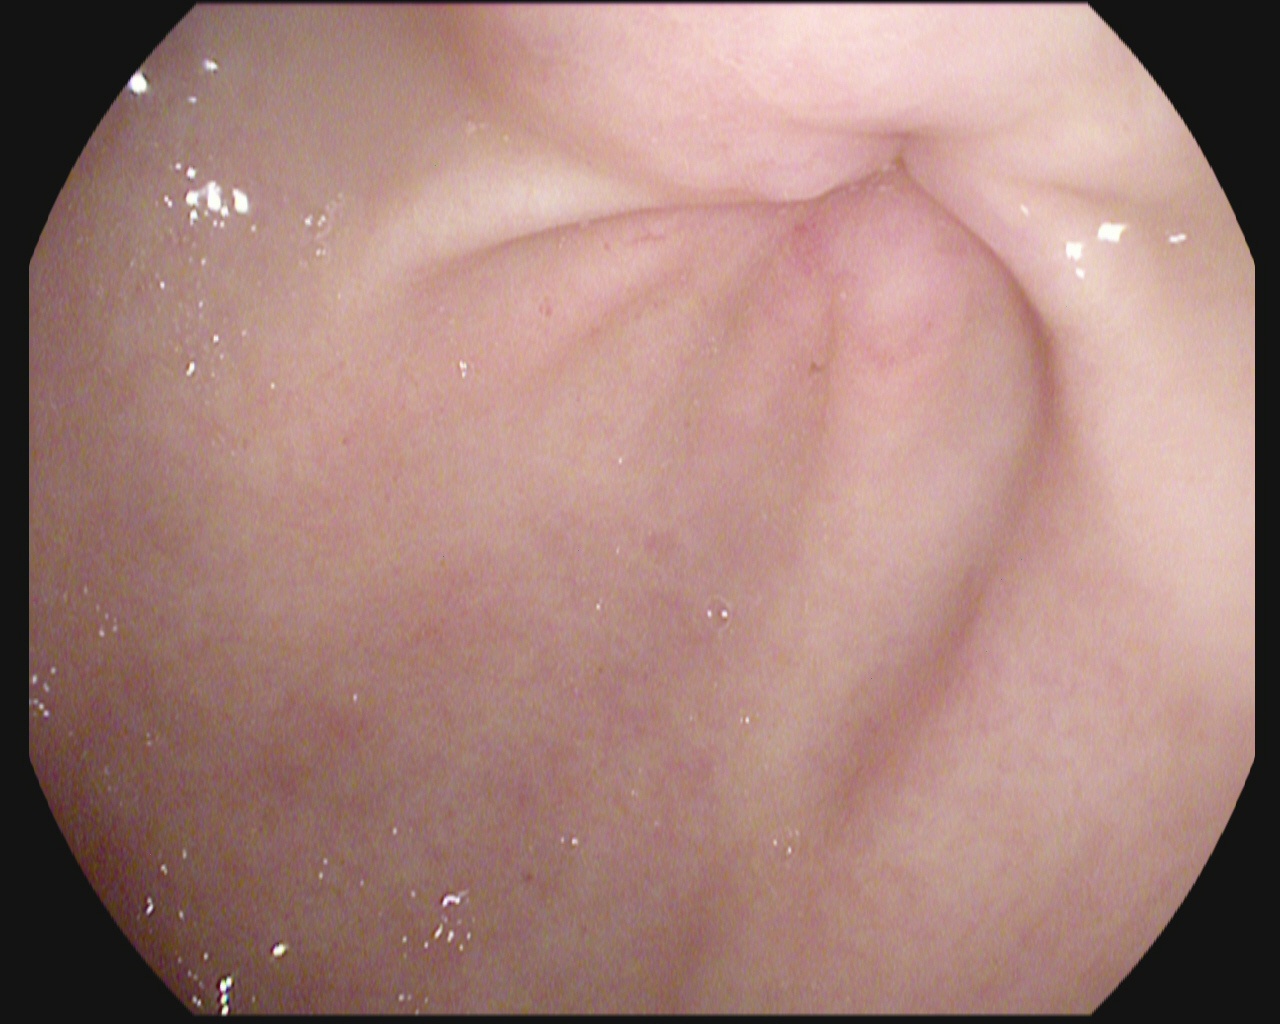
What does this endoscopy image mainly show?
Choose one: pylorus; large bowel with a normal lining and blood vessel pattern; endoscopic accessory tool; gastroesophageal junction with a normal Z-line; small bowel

pylorus